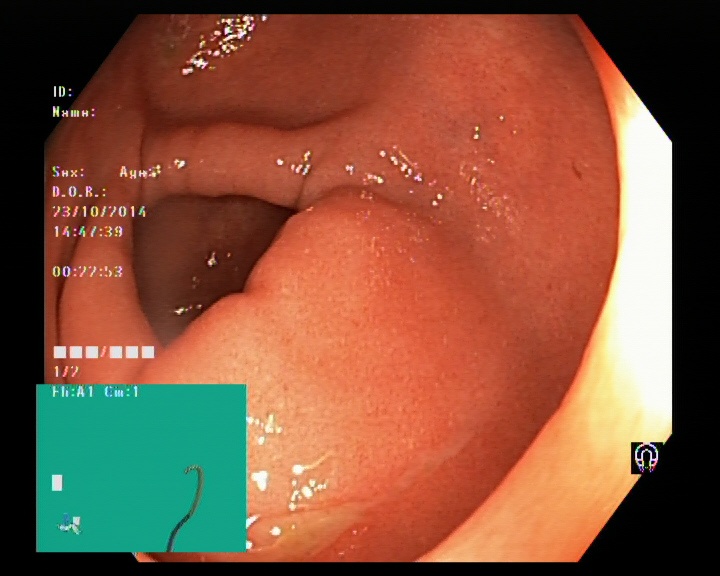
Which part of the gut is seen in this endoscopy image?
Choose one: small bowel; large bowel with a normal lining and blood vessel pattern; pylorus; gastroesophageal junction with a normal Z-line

large bowel with a normal lining and blood vessel pattern